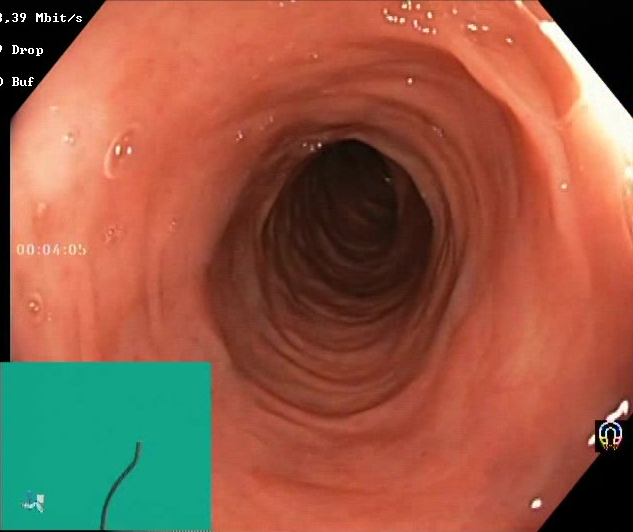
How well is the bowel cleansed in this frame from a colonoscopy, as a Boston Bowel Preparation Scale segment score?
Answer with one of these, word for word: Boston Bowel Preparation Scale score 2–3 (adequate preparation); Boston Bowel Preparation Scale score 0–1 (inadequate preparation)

Boston Bowel Preparation Scale score 2–3 (adequate preparation)